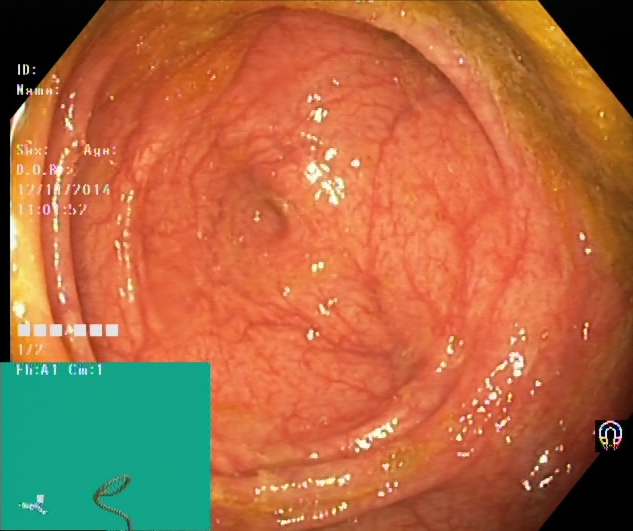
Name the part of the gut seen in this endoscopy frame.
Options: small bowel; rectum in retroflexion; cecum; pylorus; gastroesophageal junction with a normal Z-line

cecum